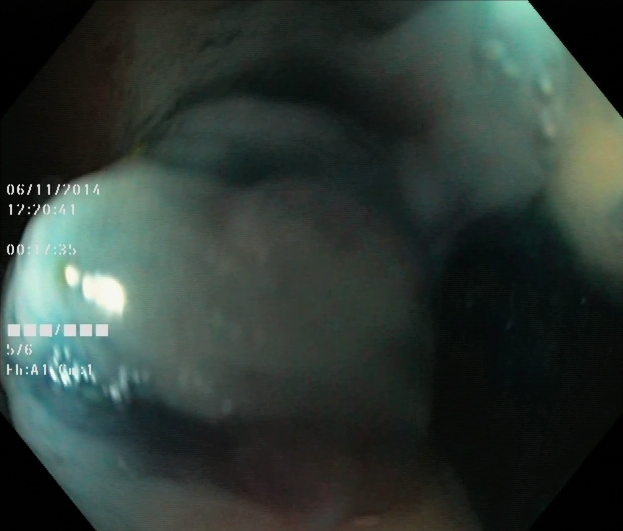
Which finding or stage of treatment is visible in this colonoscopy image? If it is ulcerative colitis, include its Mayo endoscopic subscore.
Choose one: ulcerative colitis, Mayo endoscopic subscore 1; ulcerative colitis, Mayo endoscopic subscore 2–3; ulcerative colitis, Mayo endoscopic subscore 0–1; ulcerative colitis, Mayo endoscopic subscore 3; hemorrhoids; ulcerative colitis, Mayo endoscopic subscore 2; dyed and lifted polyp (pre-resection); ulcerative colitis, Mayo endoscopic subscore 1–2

dyed and lifted polyp (pre-resection)